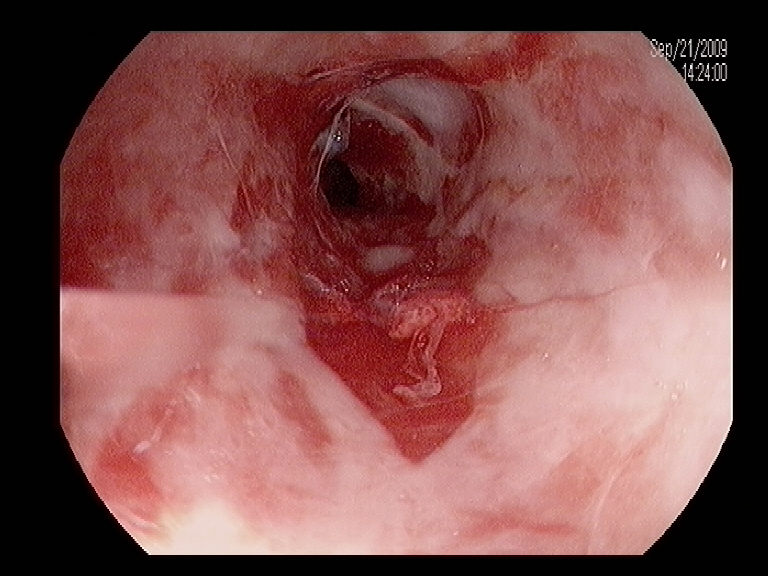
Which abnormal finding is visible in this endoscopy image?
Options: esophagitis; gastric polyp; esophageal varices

esophagitis